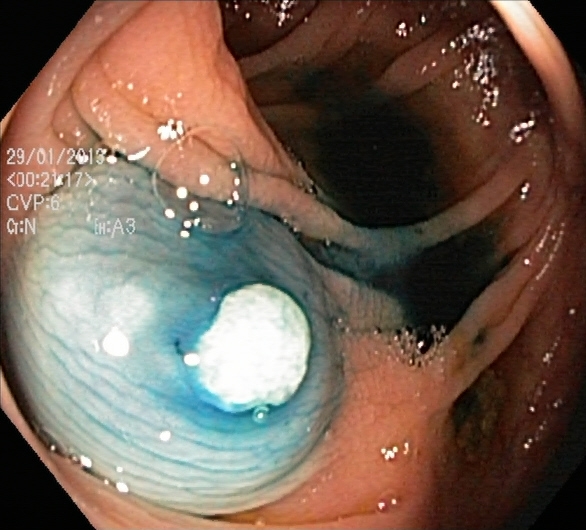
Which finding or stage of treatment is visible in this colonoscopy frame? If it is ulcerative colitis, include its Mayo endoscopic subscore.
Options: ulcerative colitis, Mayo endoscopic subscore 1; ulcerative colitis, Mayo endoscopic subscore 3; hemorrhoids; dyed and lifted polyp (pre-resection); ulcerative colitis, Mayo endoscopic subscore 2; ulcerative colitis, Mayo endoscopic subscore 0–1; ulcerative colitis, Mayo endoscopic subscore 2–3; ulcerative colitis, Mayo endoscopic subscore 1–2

dyed and lifted polyp (pre-resection)